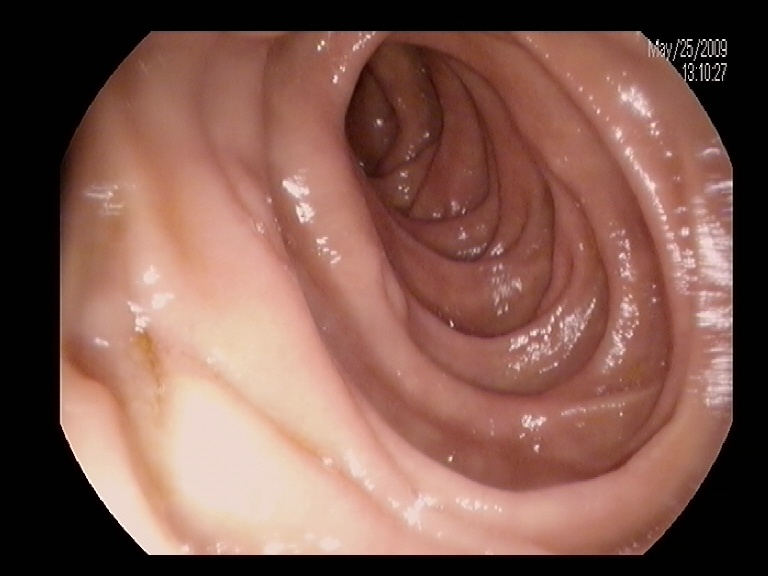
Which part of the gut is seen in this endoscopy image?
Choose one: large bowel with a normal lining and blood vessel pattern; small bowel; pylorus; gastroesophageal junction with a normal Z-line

small bowel